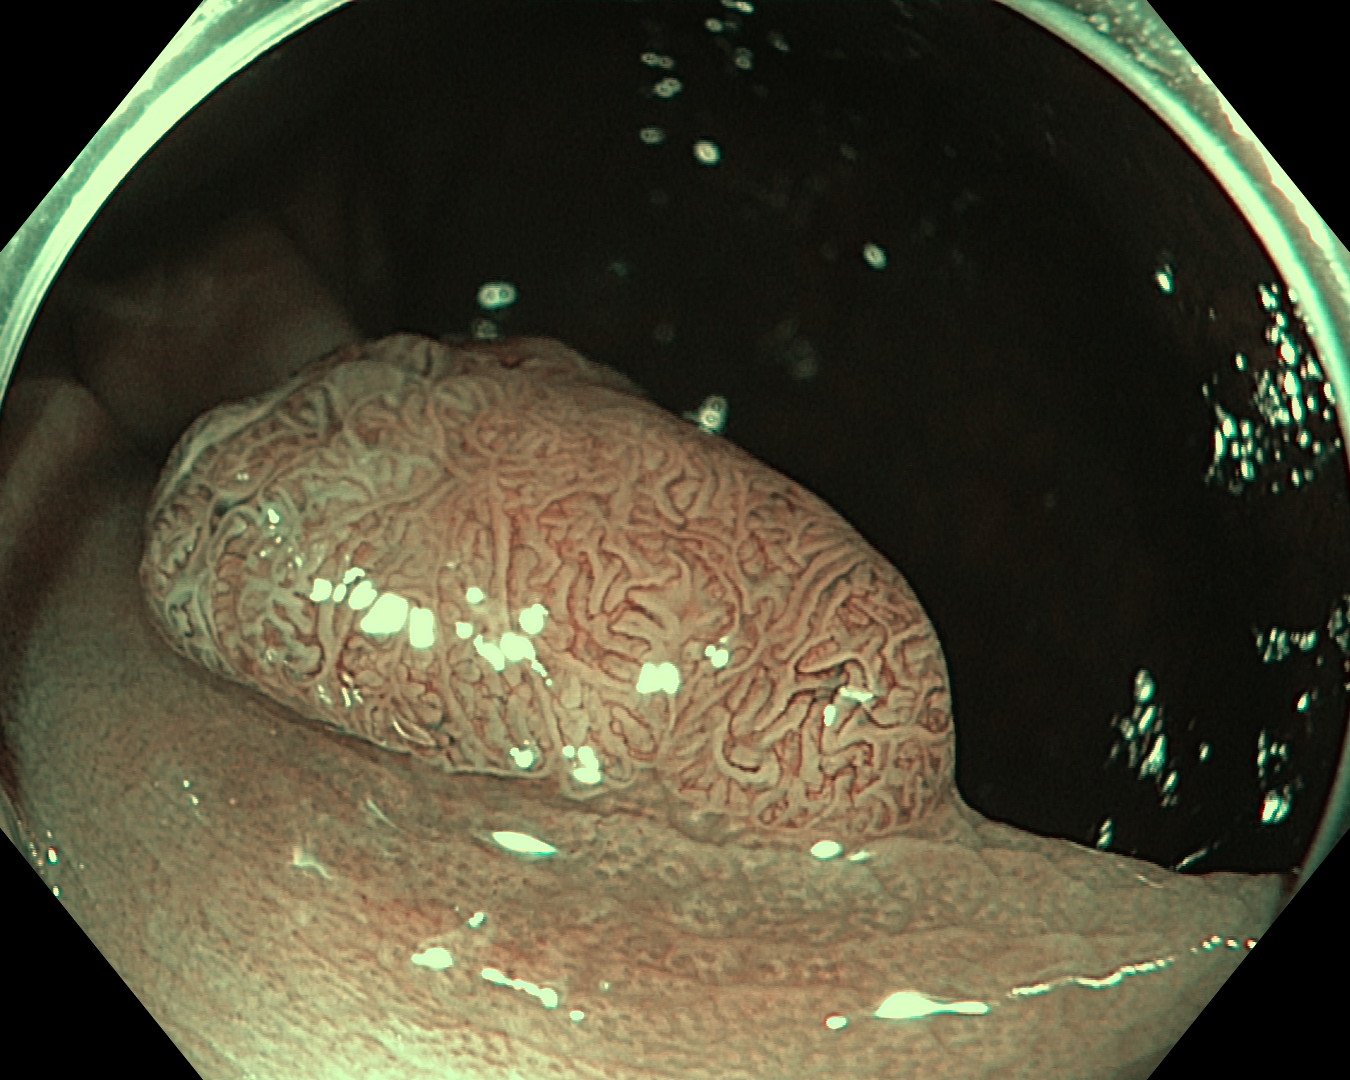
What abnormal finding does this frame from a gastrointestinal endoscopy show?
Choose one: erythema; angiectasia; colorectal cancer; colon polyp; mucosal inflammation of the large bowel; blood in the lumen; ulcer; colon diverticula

colon polyp